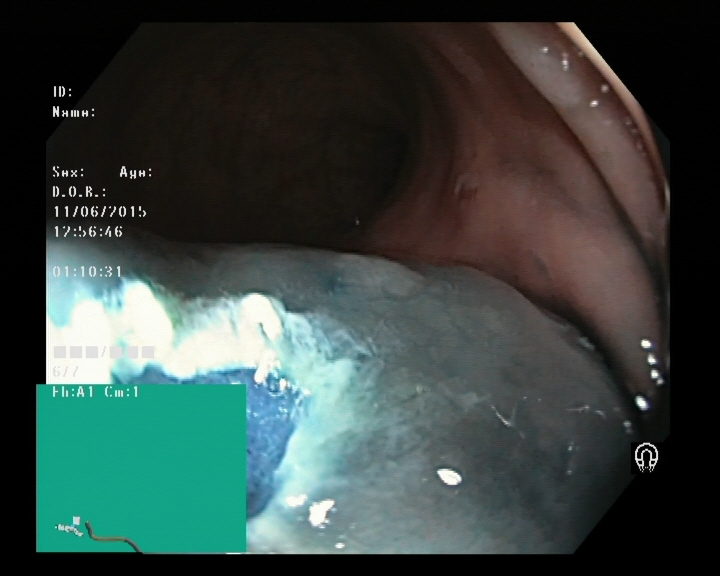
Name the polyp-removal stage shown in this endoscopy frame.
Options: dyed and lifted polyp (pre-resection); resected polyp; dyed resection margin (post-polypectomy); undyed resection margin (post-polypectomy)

dyed resection margin (post-polypectomy)